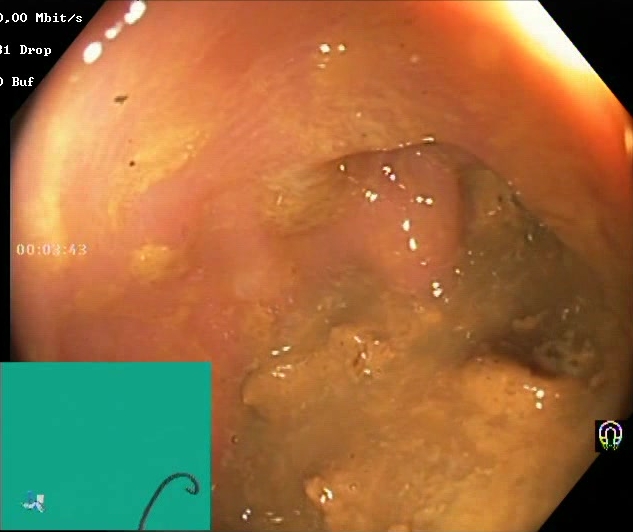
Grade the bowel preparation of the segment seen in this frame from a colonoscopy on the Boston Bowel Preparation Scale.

Boston Bowel Preparation Scale score 0–1 (inadequate preparation)